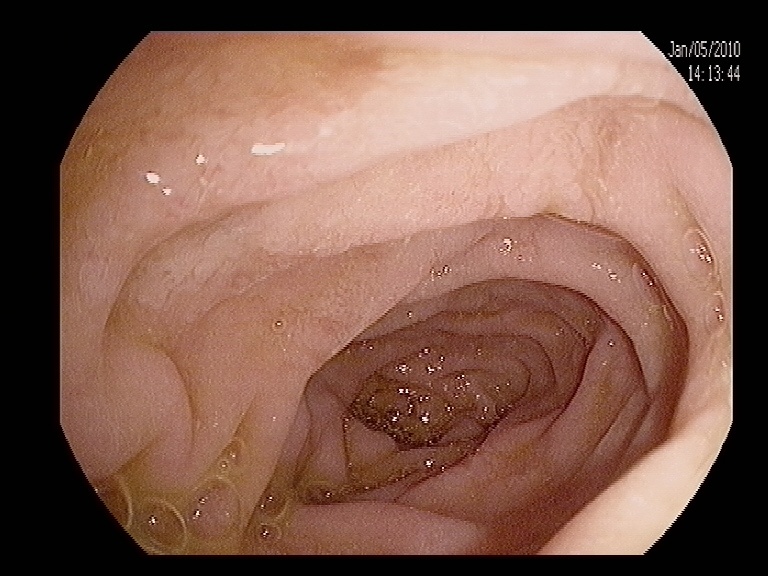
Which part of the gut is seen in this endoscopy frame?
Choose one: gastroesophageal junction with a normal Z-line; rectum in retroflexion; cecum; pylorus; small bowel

small bowel